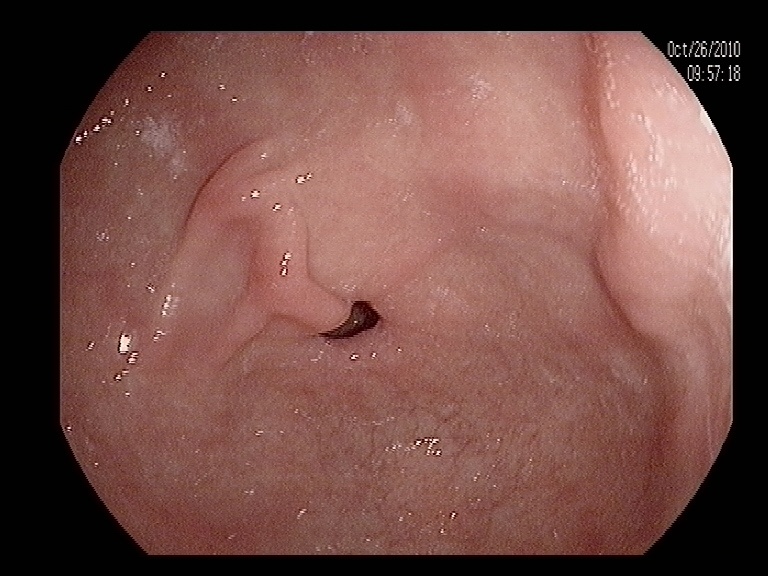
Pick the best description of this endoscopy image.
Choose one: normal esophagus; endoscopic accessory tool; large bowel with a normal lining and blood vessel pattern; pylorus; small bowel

pylorus